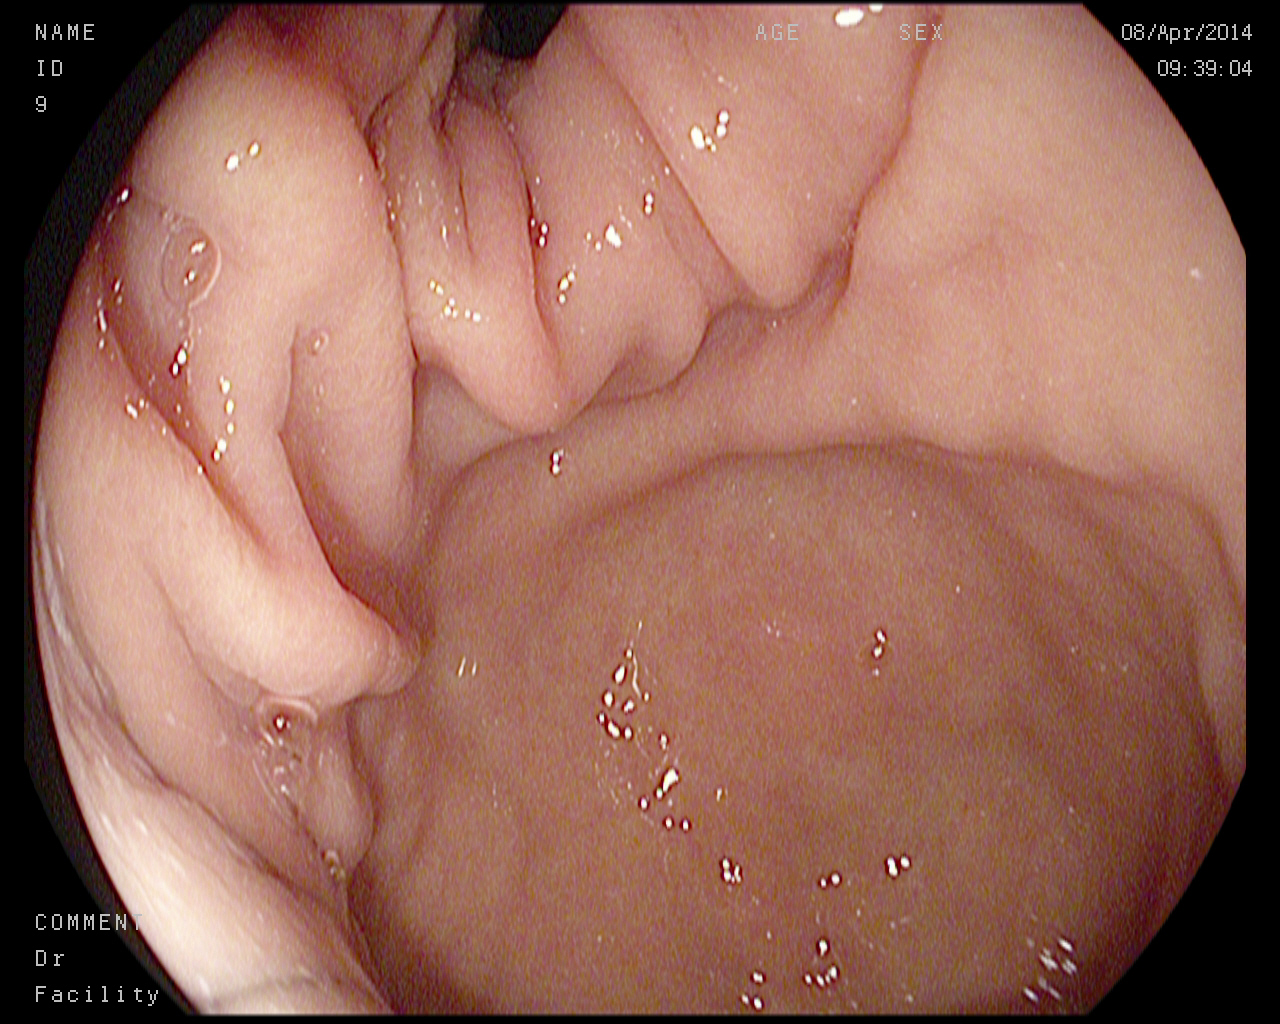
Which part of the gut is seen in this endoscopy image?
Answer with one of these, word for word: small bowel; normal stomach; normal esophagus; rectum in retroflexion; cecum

normal stomach